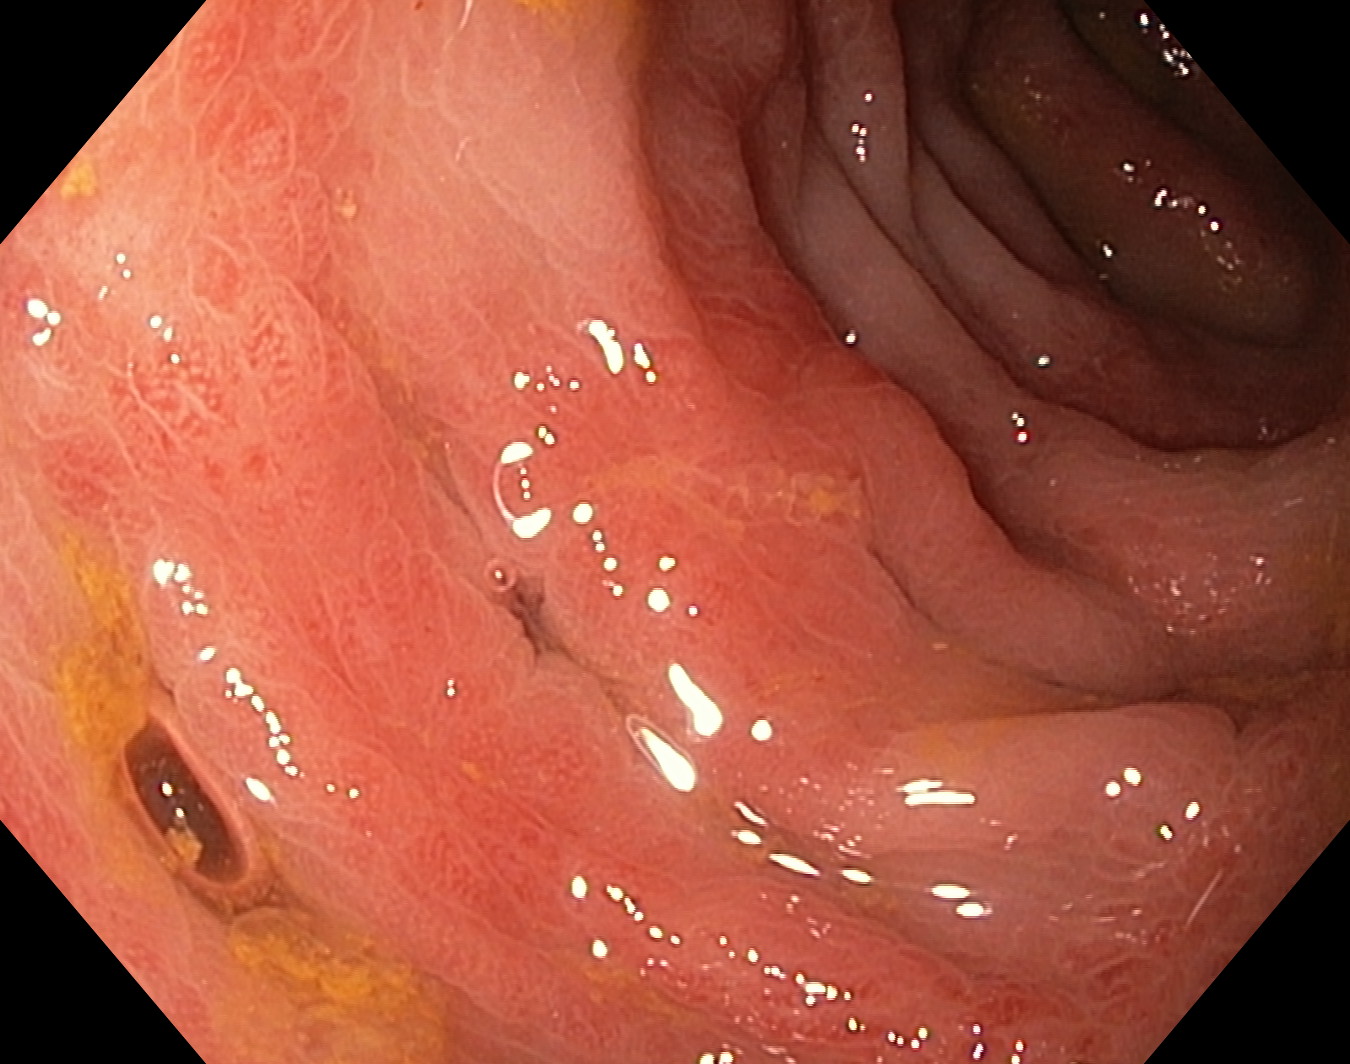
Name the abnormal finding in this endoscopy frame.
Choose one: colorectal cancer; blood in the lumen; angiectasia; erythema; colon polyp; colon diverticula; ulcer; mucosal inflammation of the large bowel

erythema